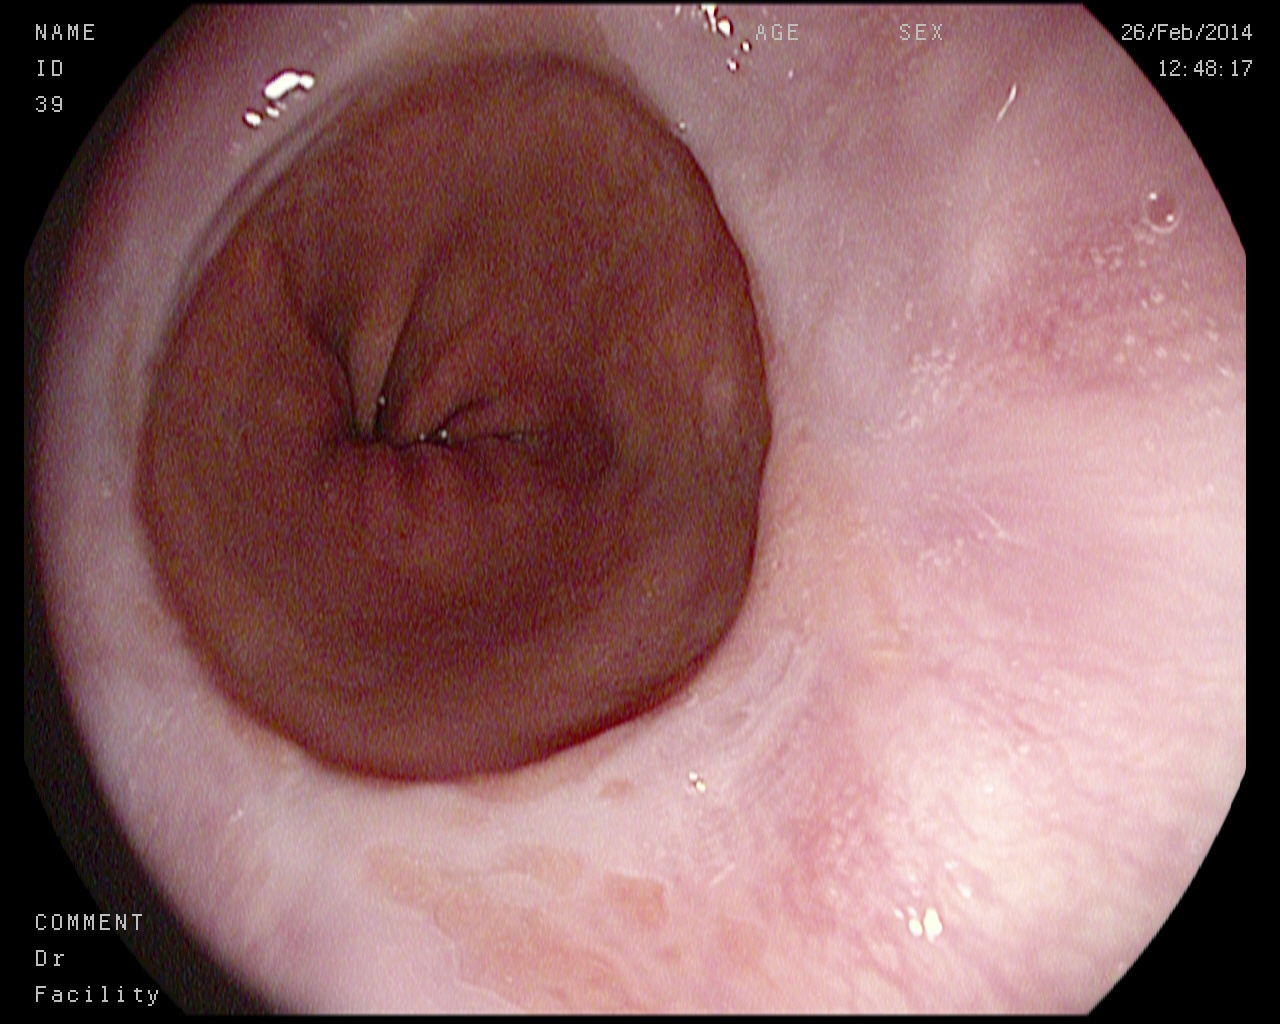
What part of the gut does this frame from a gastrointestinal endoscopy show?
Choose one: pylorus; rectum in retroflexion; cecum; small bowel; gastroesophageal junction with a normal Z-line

gastroesophageal junction with a normal Z-line